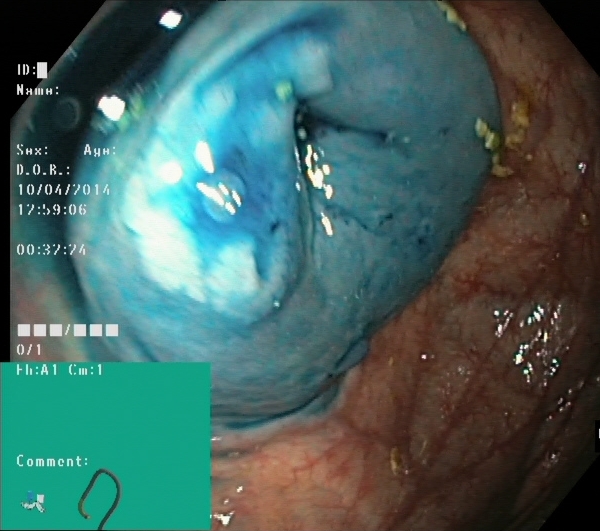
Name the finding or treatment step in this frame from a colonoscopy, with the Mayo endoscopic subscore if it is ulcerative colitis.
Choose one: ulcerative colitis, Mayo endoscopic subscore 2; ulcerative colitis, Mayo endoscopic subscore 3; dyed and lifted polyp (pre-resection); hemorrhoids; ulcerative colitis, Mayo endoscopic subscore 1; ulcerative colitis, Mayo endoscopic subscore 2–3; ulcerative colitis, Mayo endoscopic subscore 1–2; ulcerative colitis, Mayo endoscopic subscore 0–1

dyed and lifted polyp (pre-resection)